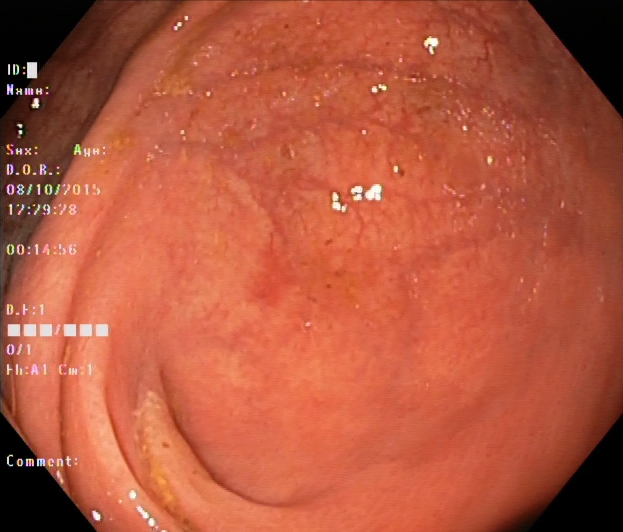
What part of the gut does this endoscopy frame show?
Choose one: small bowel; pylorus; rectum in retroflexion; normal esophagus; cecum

cecum